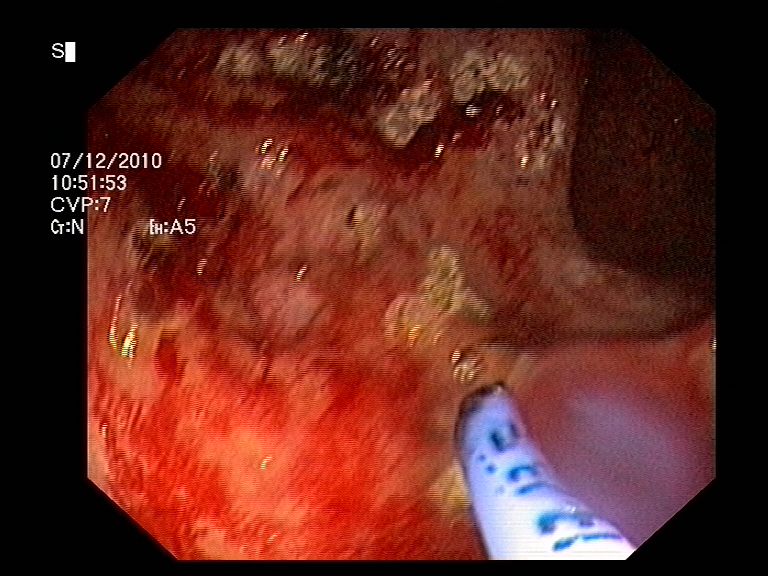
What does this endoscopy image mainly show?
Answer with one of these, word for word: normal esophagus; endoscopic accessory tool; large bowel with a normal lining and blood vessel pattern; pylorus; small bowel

endoscopic accessory tool